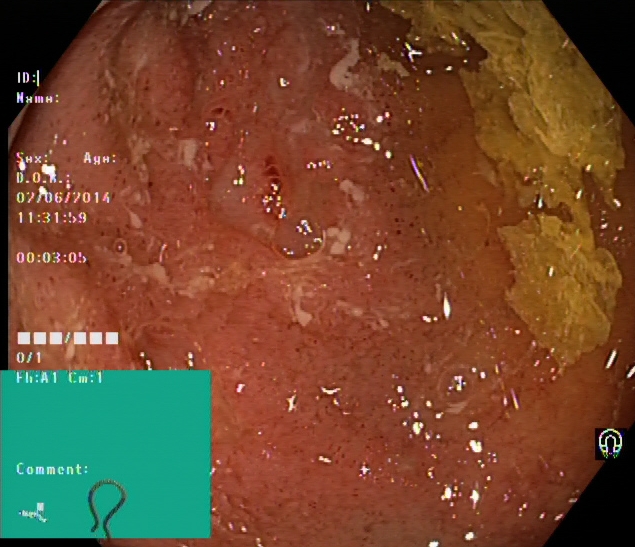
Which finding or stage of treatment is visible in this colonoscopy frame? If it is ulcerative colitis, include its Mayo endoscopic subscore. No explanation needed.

ulcerative colitis, Mayo endoscopic subscore 2